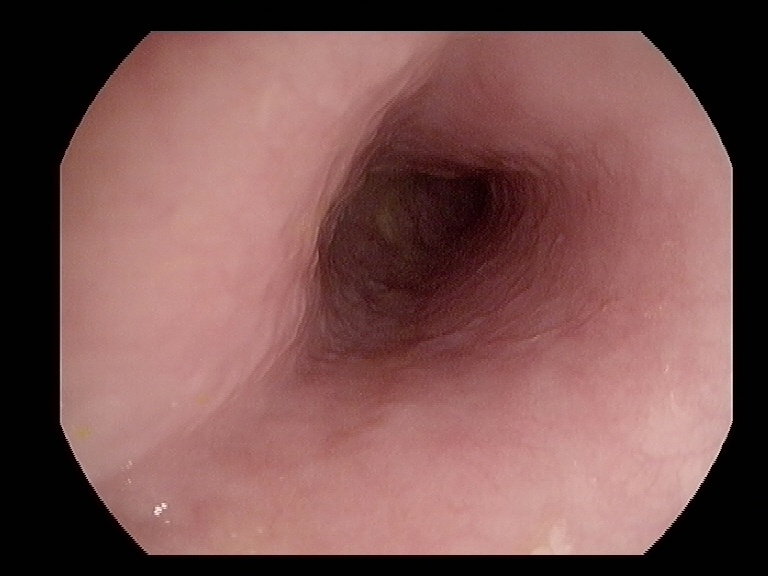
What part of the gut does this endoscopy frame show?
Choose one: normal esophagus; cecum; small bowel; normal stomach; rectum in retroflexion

normal esophagus